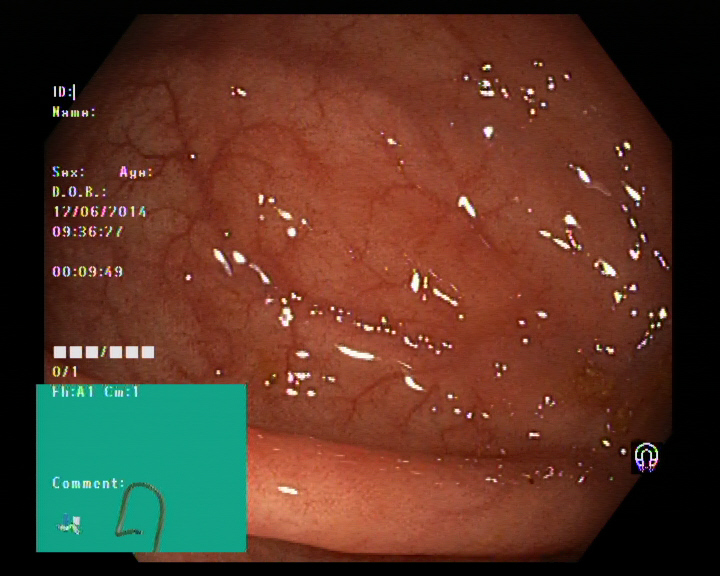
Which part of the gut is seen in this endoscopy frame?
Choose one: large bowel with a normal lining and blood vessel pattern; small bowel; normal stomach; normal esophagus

large bowel with a normal lining and blood vessel pattern